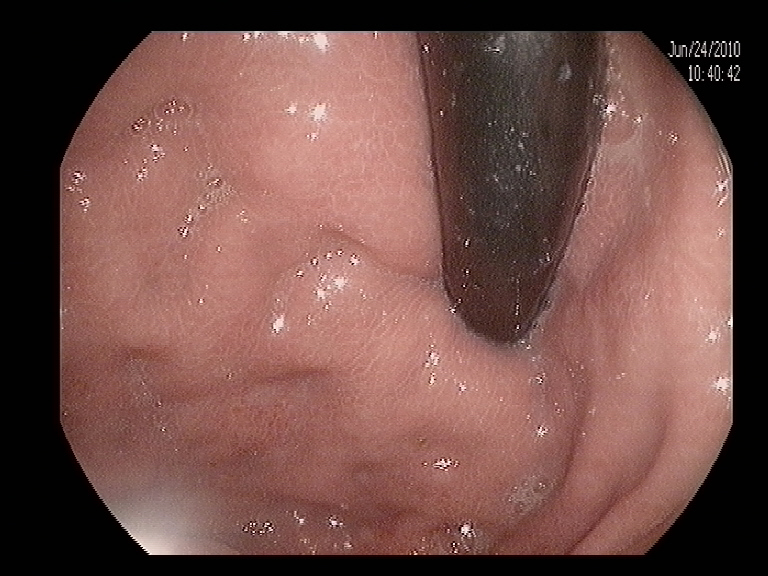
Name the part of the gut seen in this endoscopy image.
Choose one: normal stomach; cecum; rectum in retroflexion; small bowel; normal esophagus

normal stomach